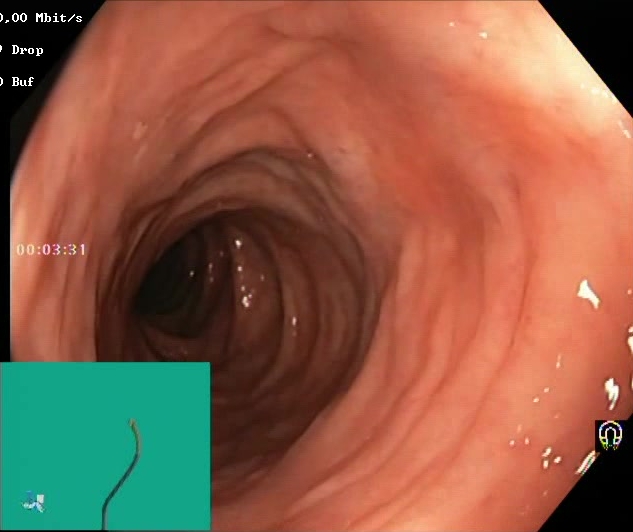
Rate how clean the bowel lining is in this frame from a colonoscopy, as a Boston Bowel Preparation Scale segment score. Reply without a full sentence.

Boston Bowel Preparation Scale score 2–3 (adequate preparation)